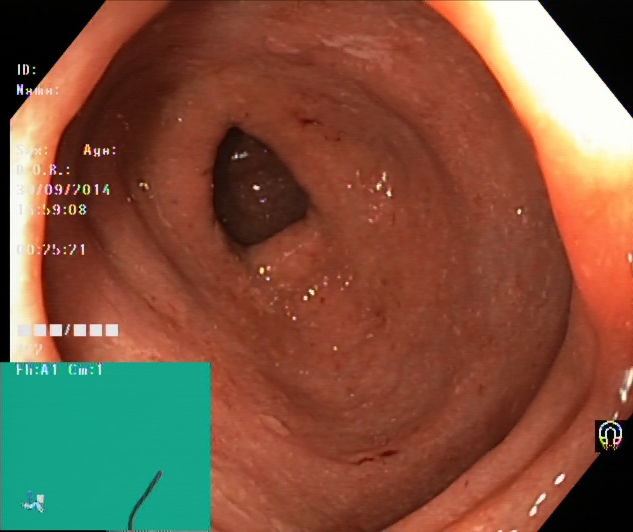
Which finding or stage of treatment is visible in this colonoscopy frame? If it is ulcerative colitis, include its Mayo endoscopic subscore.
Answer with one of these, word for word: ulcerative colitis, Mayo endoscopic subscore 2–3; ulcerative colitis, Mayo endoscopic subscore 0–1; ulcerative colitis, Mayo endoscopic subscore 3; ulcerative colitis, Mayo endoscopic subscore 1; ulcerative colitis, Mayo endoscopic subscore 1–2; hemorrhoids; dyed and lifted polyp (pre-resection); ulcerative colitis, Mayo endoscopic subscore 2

ulcerative colitis, Mayo endoscopic subscore 2